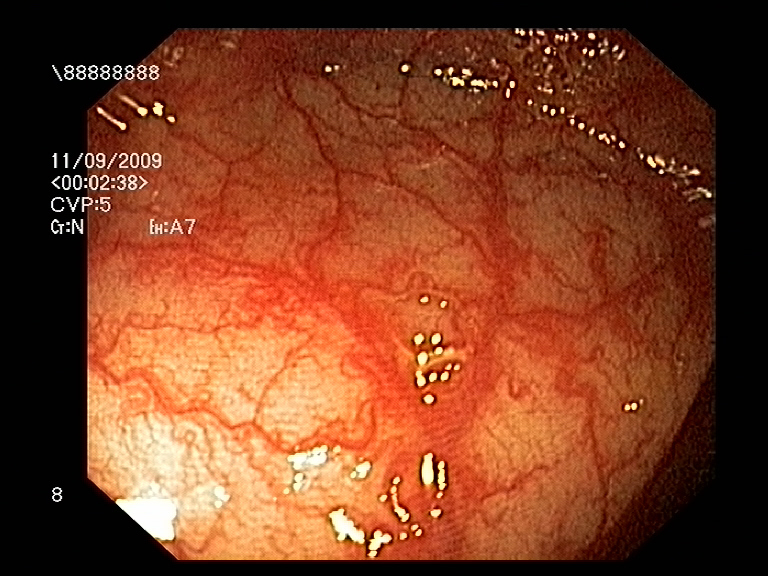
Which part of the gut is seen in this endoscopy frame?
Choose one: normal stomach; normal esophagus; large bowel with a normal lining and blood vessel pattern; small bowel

large bowel with a normal lining and blood vessel pattern